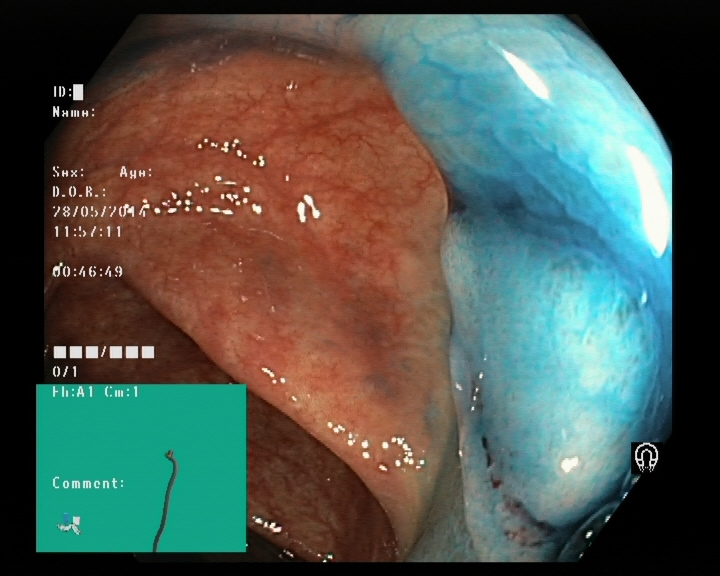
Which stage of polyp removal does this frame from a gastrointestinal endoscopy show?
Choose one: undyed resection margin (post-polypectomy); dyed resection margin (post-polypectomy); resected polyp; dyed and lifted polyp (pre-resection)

dyed and lifted polyp (pre-resection)